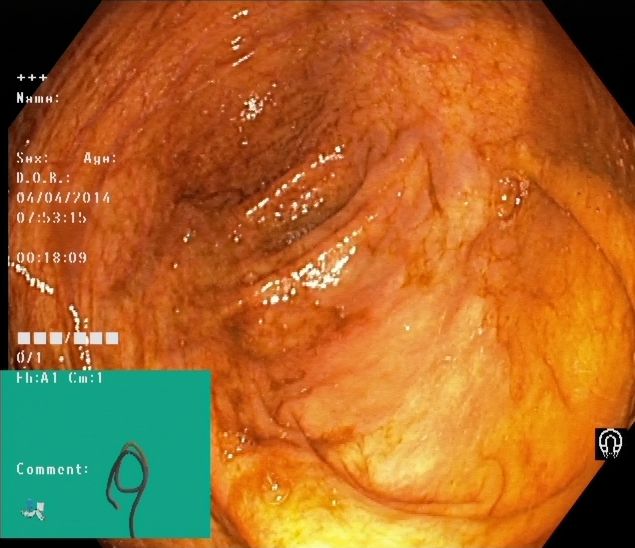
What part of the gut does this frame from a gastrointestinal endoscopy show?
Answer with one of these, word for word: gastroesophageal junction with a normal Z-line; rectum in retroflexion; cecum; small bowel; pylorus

cecum